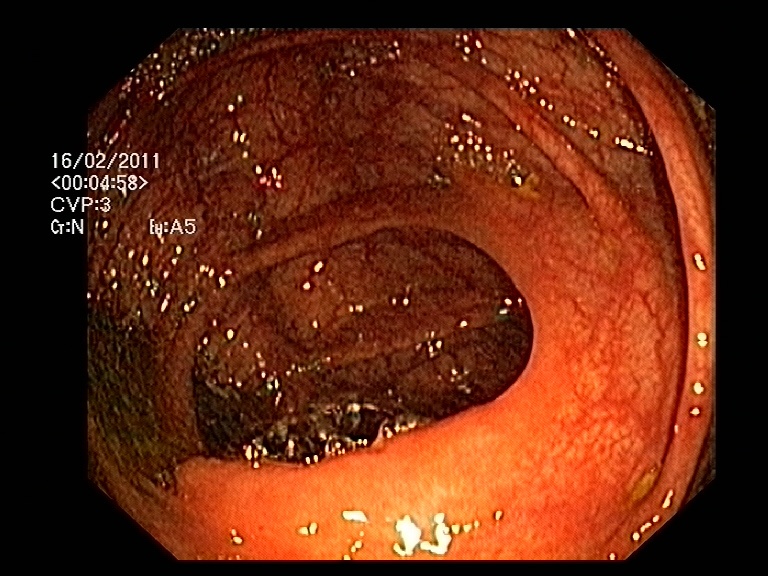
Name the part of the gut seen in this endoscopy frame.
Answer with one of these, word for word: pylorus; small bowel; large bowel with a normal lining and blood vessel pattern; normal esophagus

large bowel with a normal lining and blood vessel pattern